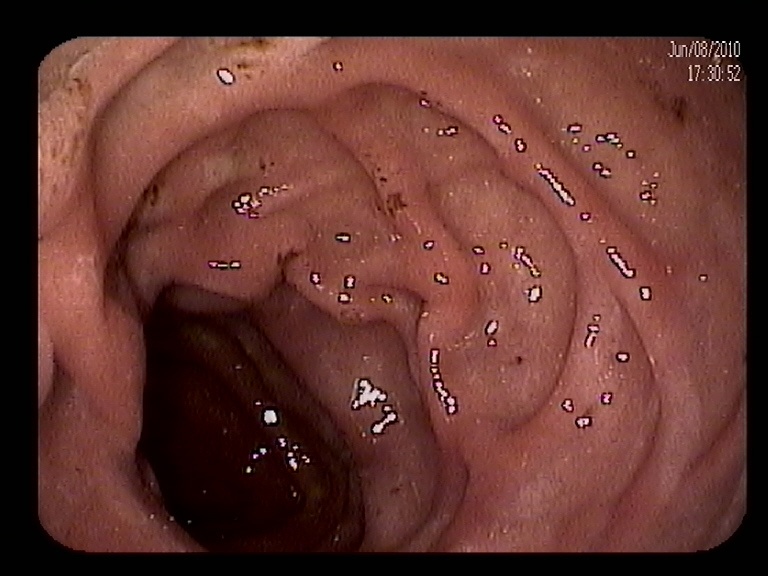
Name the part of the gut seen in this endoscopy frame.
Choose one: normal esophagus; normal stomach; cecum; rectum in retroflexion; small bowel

small bowel